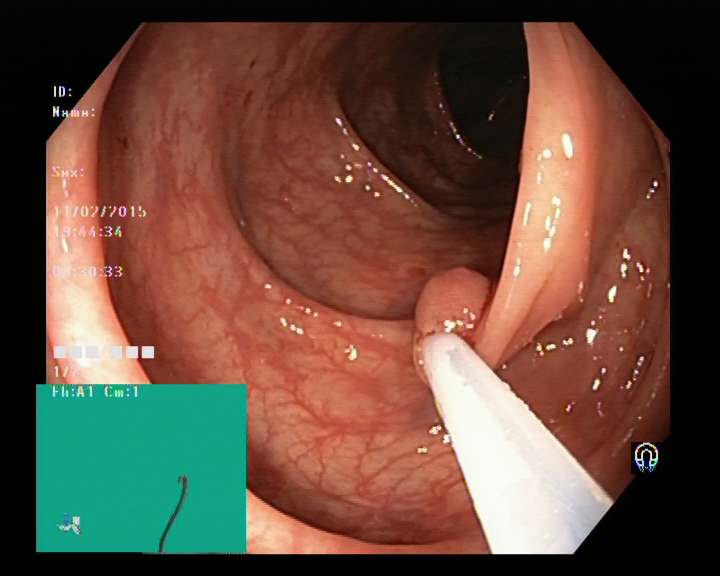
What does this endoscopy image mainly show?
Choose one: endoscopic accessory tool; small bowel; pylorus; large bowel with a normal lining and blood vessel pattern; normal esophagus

endoscopic accessory tool